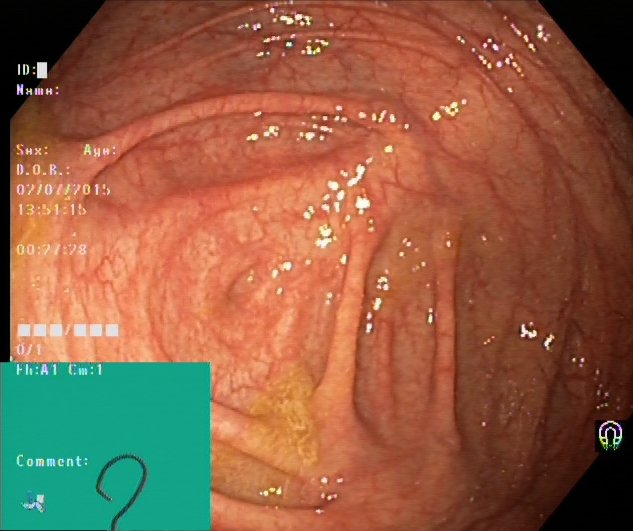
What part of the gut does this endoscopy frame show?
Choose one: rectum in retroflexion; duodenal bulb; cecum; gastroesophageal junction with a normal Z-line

cecum